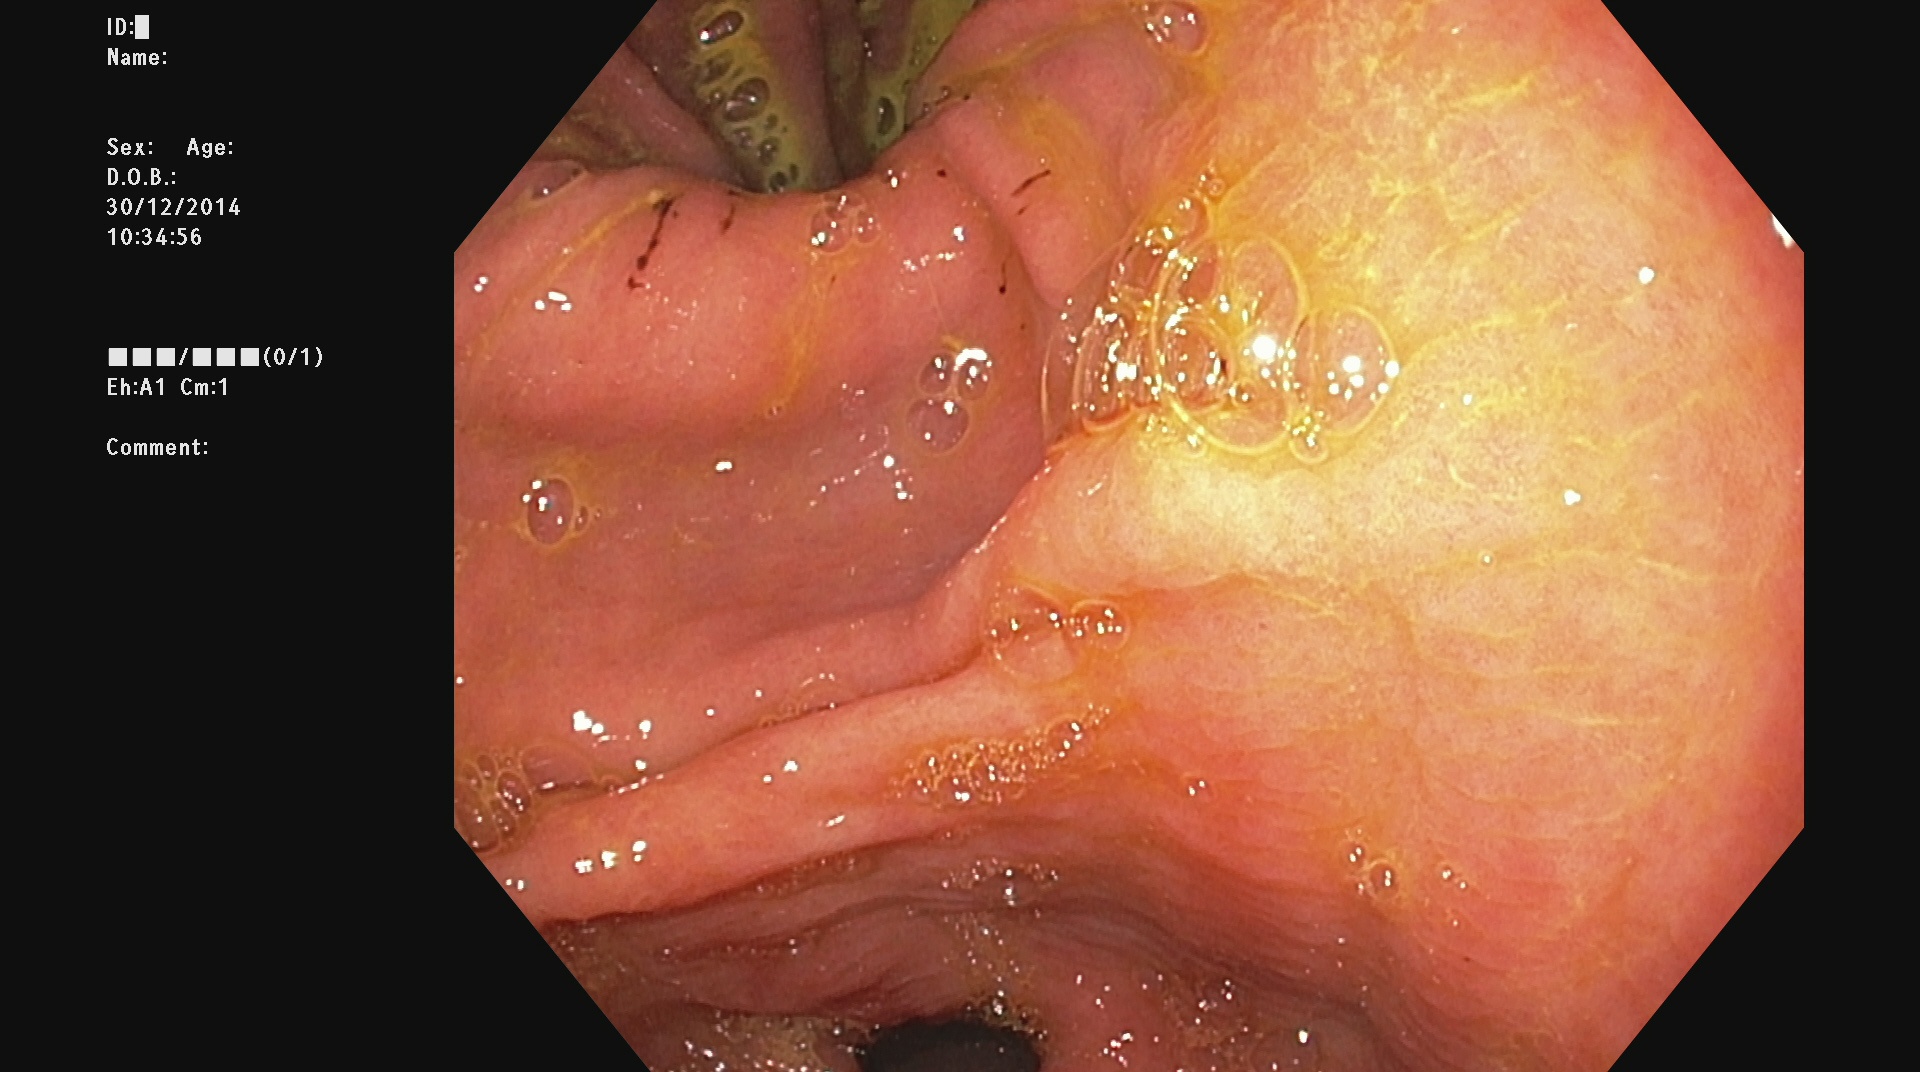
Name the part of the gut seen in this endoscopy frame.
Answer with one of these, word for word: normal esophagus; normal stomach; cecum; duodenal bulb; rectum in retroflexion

normal stomach